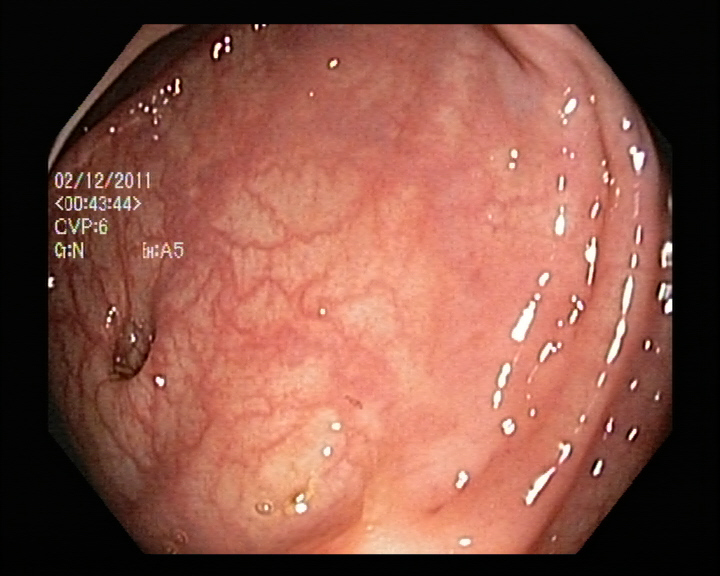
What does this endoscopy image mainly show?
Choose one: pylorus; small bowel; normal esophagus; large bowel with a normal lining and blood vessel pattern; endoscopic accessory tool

large bowel with a normal lining and blood vessel pattern